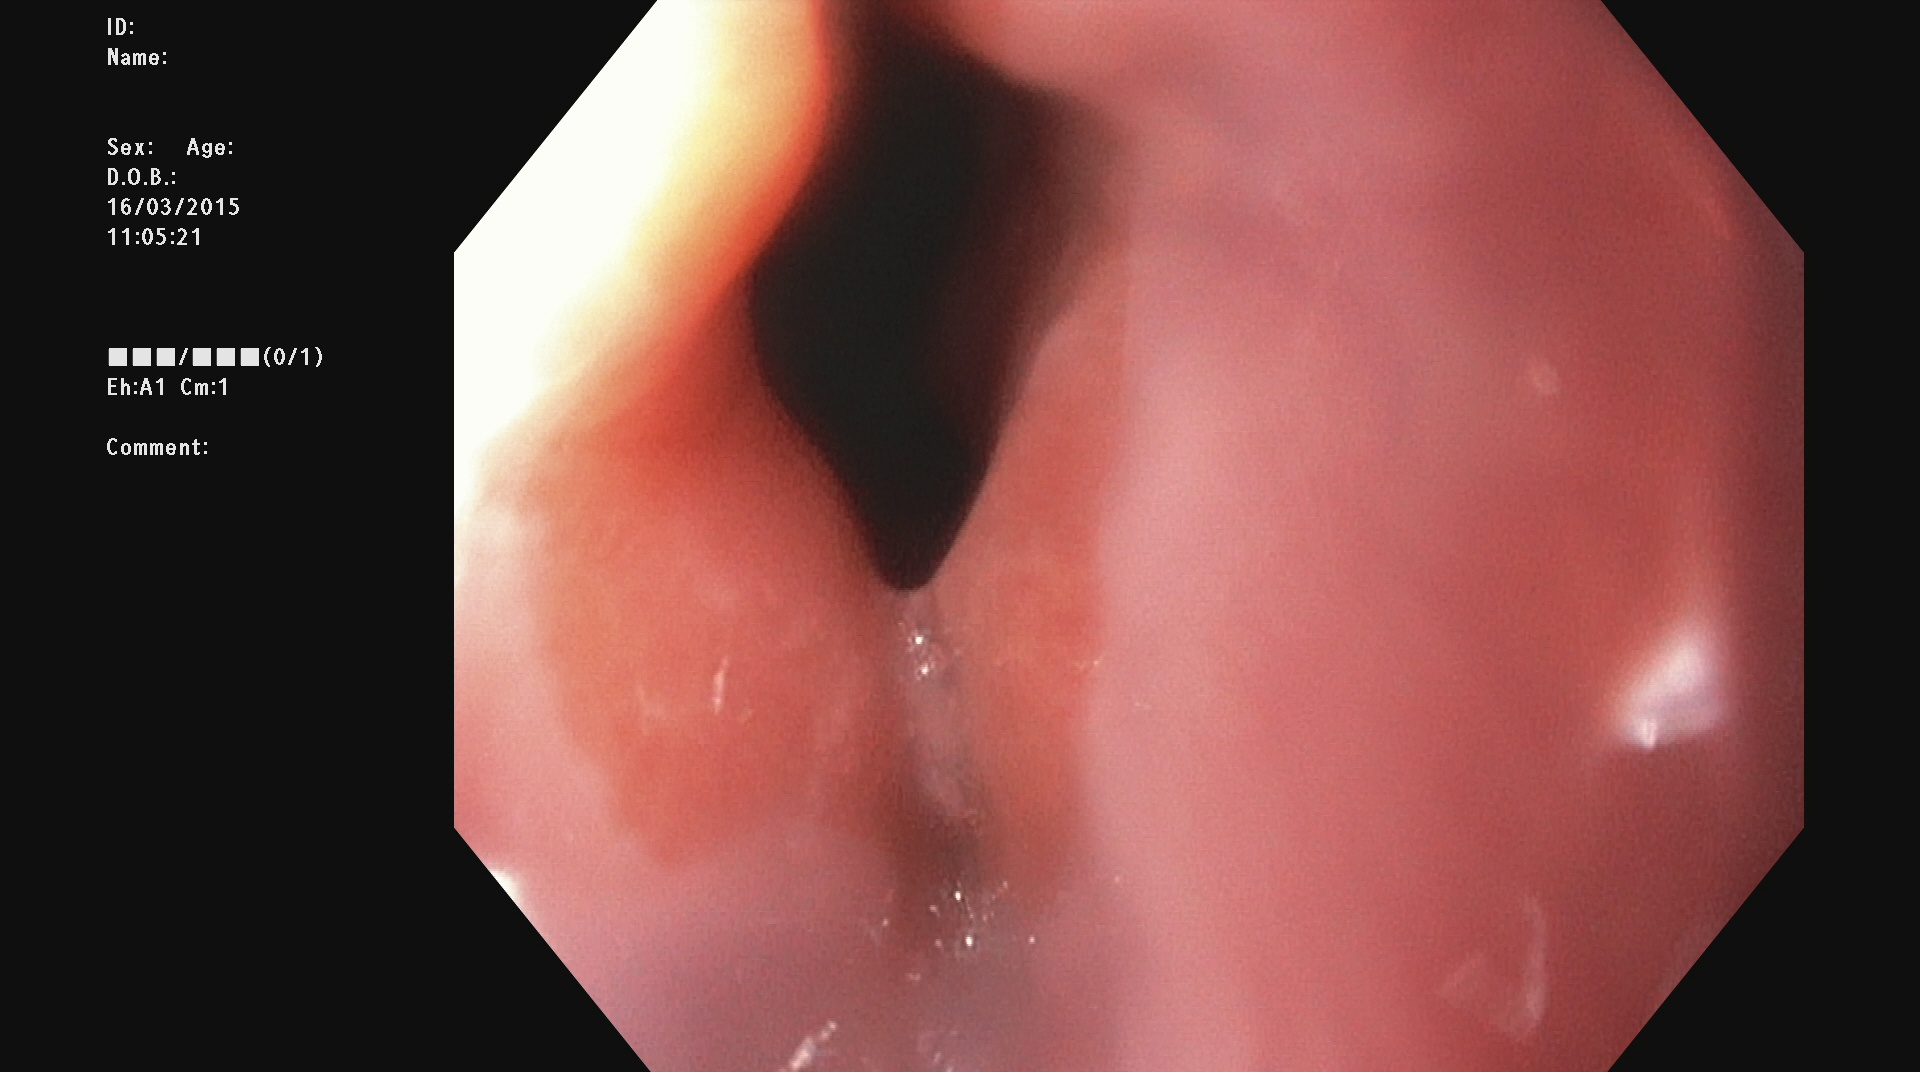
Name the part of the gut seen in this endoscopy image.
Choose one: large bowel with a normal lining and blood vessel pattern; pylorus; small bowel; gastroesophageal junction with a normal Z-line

gastroesophageal junction with a normal Z-line